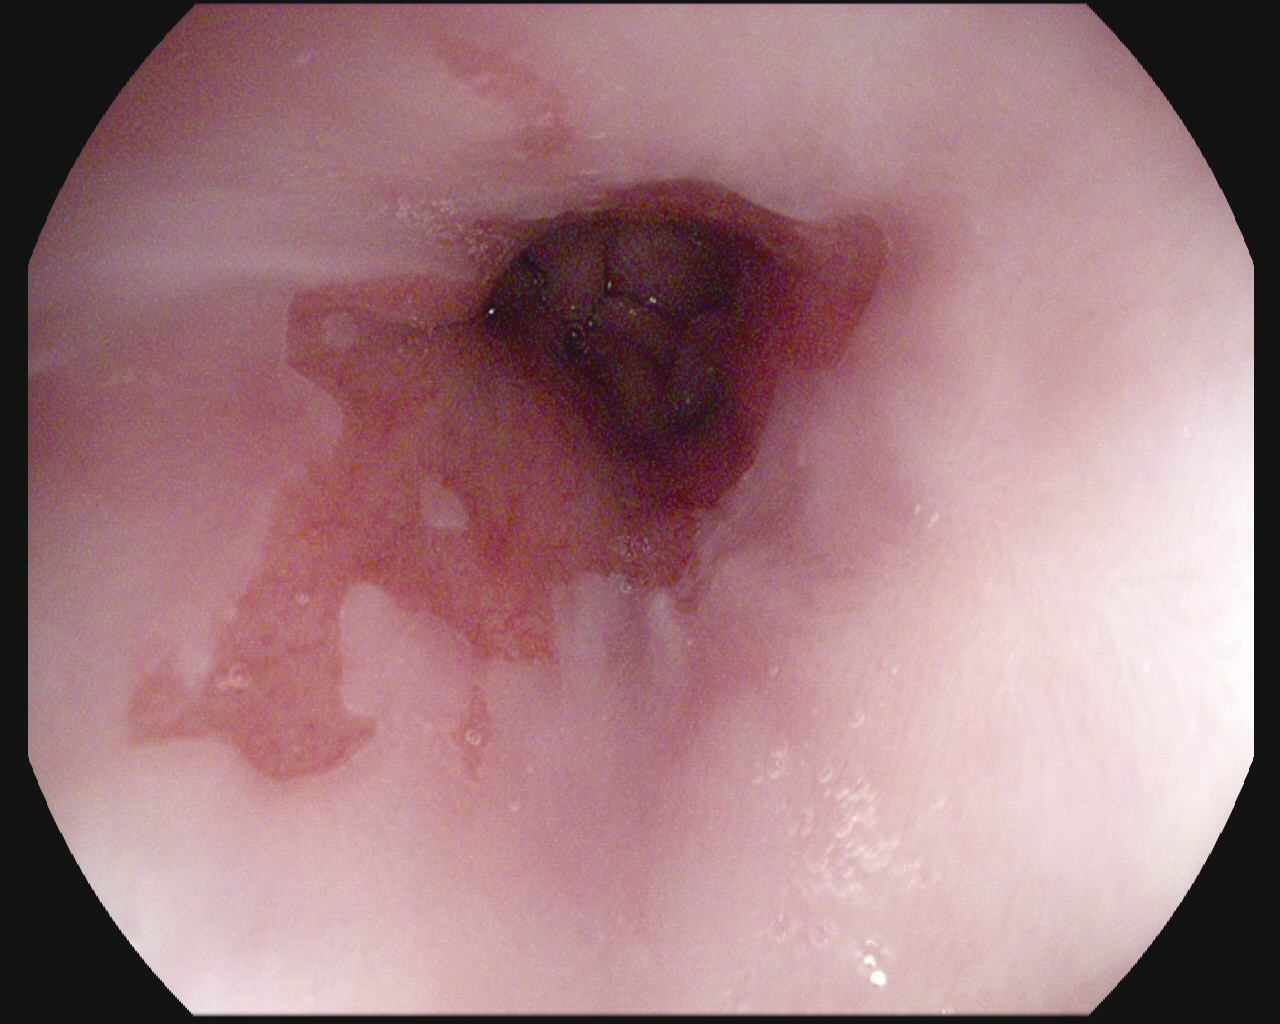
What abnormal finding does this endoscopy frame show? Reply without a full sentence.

Barrett's esophagus